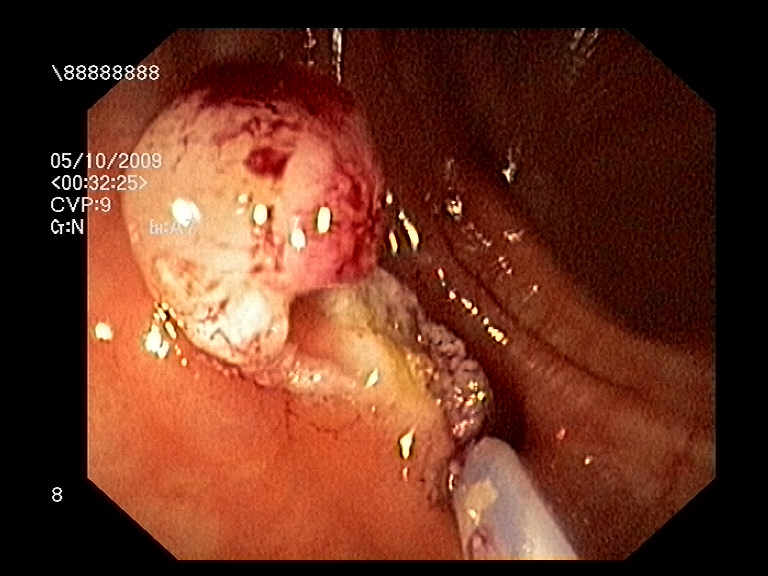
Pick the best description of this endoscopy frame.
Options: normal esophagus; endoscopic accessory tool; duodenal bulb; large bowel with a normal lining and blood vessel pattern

endoscopic accessory tool